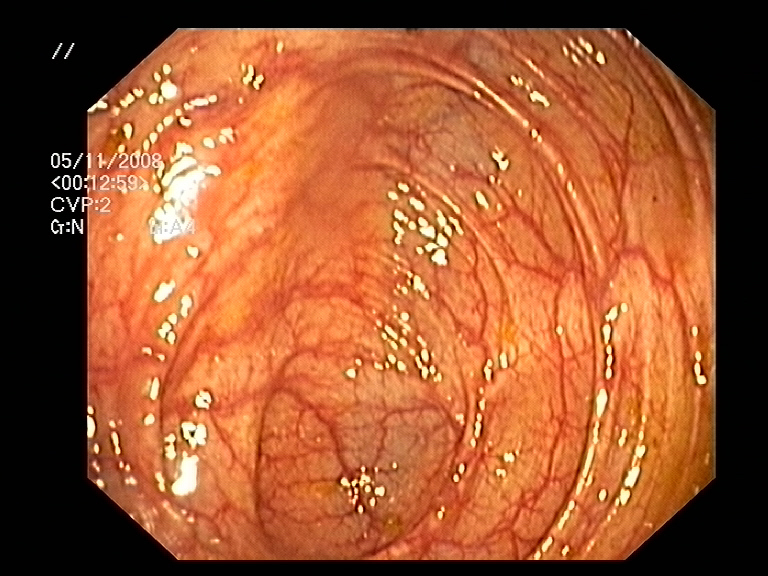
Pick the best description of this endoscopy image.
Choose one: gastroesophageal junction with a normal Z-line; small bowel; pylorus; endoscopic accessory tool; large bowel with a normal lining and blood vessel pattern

large bowel with a normal lining and blood vessel pattern